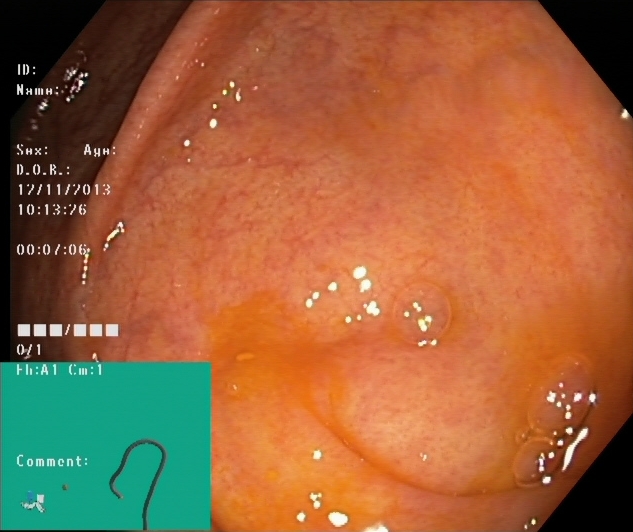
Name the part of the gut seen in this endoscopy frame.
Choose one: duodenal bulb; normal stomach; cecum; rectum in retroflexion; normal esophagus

cecum